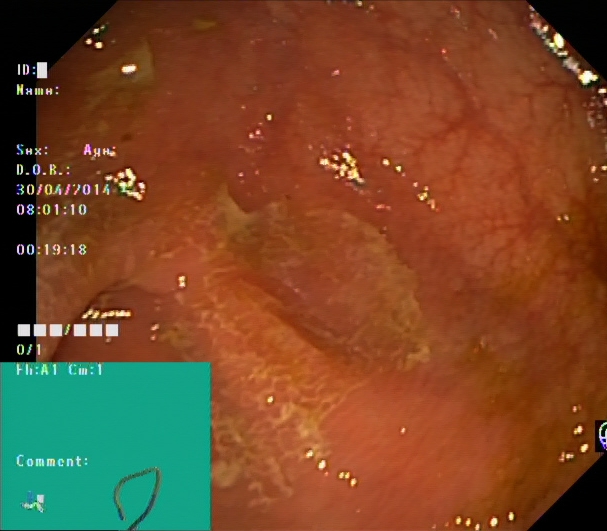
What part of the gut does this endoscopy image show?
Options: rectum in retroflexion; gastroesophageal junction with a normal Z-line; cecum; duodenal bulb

cecum